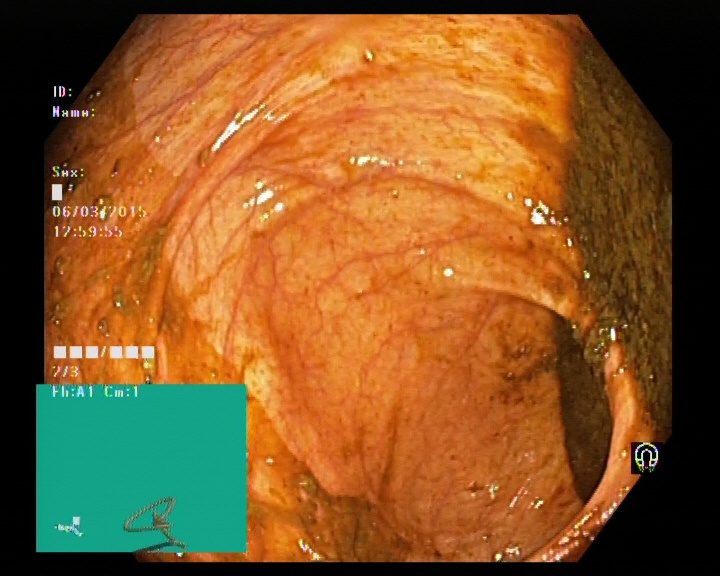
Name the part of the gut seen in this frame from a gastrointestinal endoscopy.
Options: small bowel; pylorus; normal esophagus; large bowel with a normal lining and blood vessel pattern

large bowel with a normal lining and blood vessel pattern